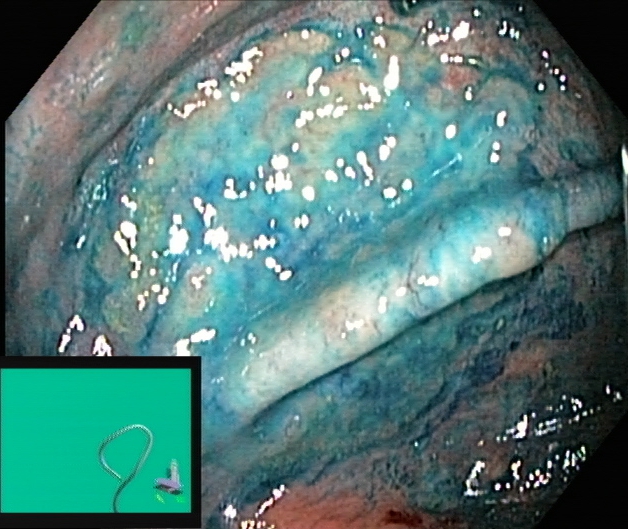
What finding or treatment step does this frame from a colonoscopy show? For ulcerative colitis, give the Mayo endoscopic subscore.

dyed and lifted polyp (pre-resection)